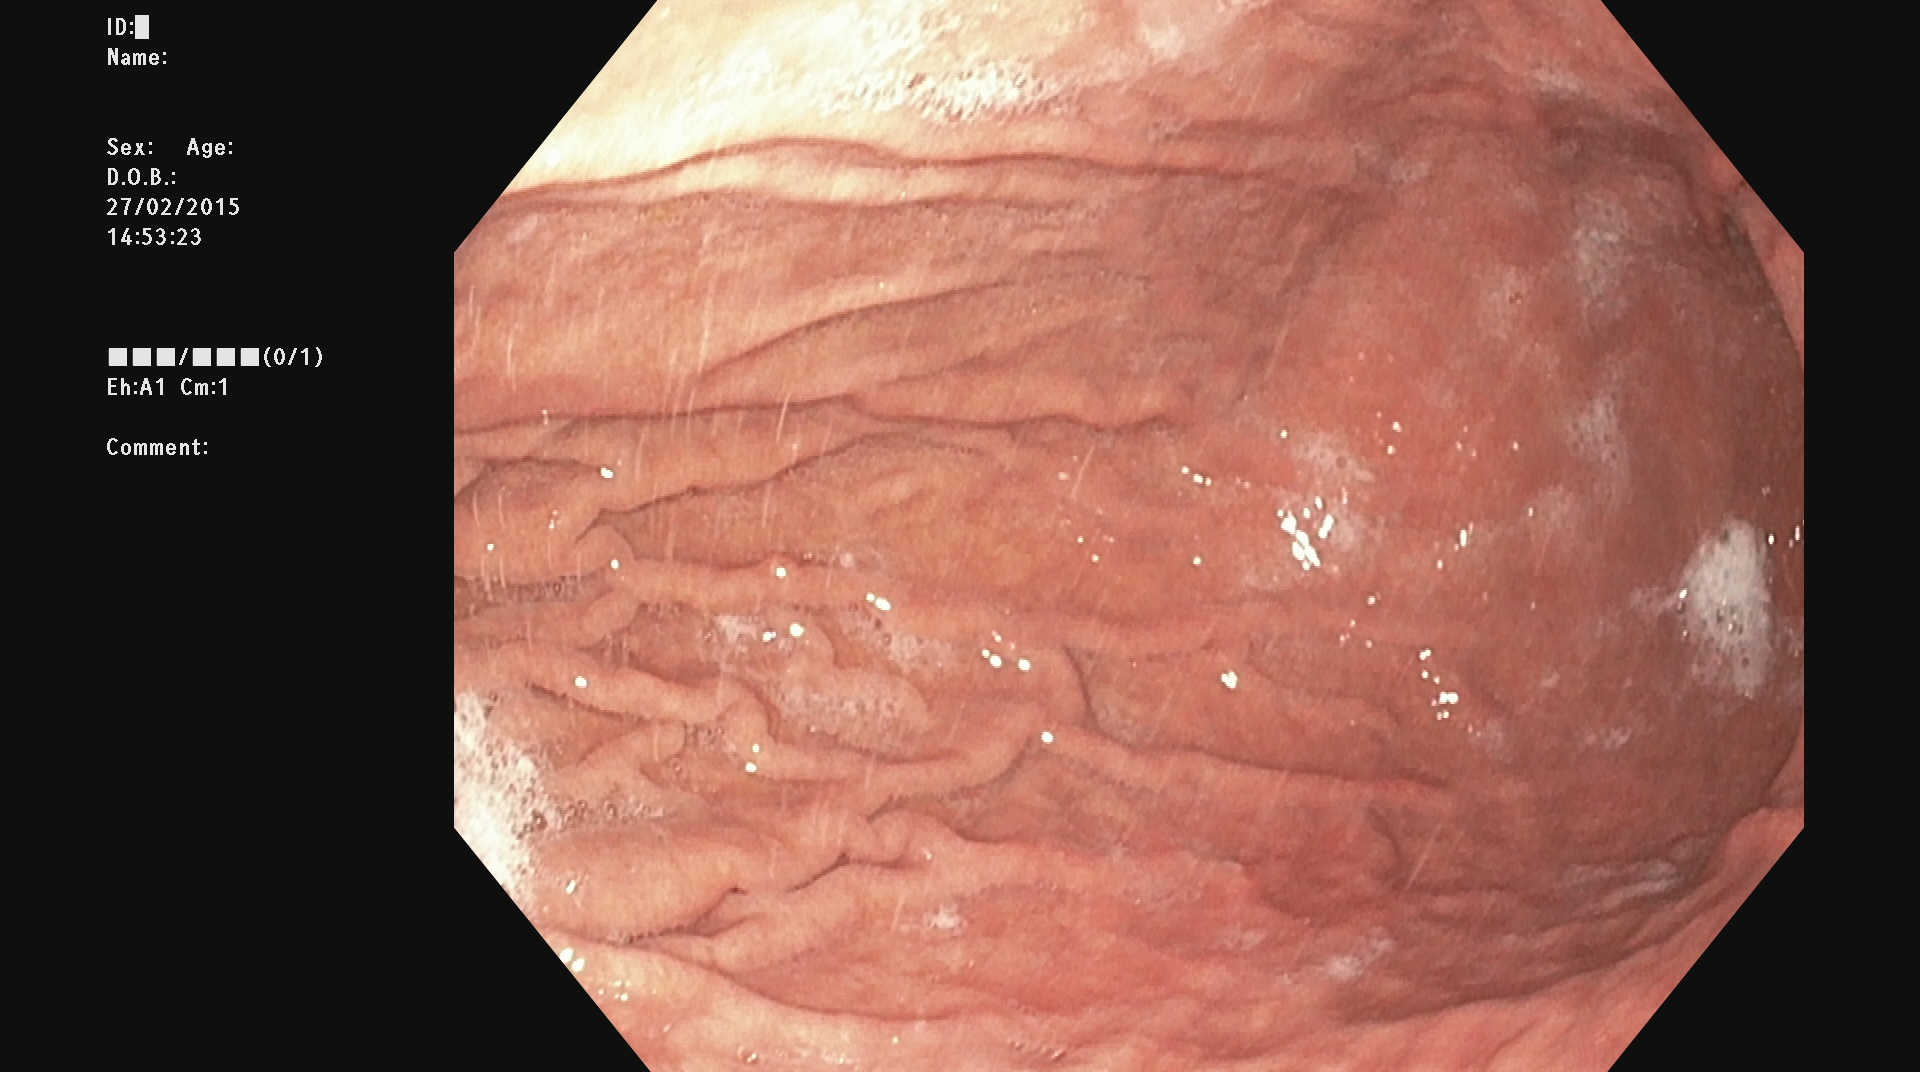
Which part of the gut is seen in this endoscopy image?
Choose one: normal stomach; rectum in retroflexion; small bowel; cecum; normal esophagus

normal stomach